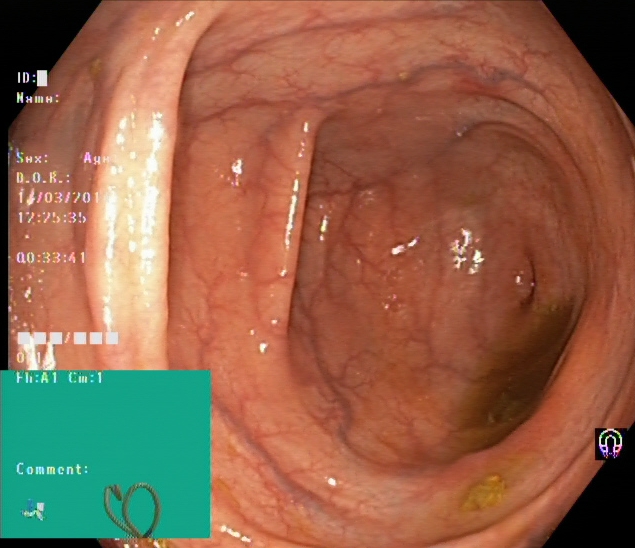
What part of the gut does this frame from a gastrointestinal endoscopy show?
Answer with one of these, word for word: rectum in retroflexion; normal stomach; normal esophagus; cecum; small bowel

cecum